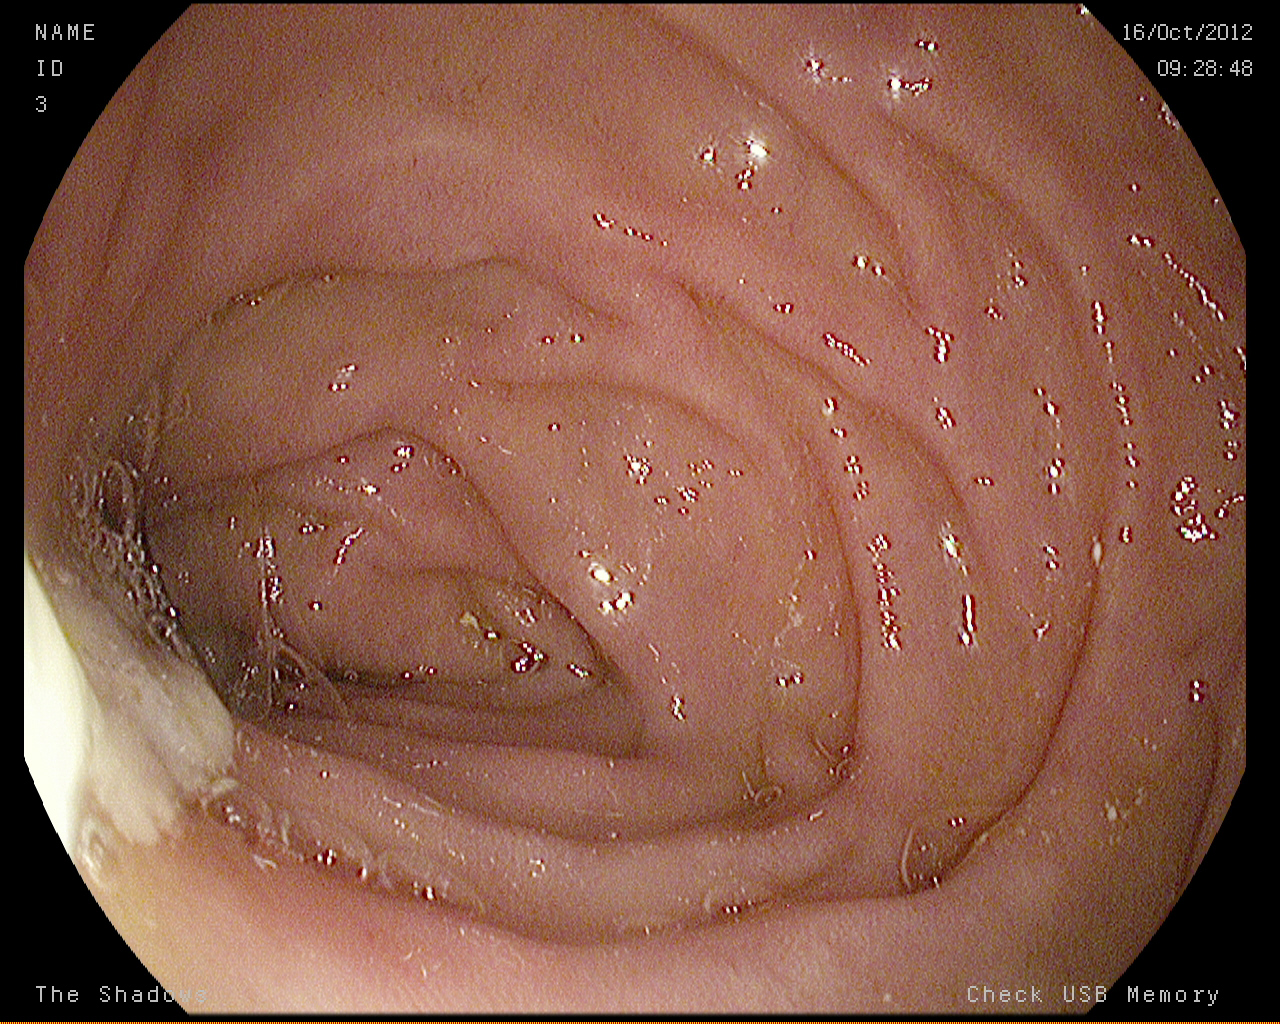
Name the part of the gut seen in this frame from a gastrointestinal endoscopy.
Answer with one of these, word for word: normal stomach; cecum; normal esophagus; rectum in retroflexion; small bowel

small bowel